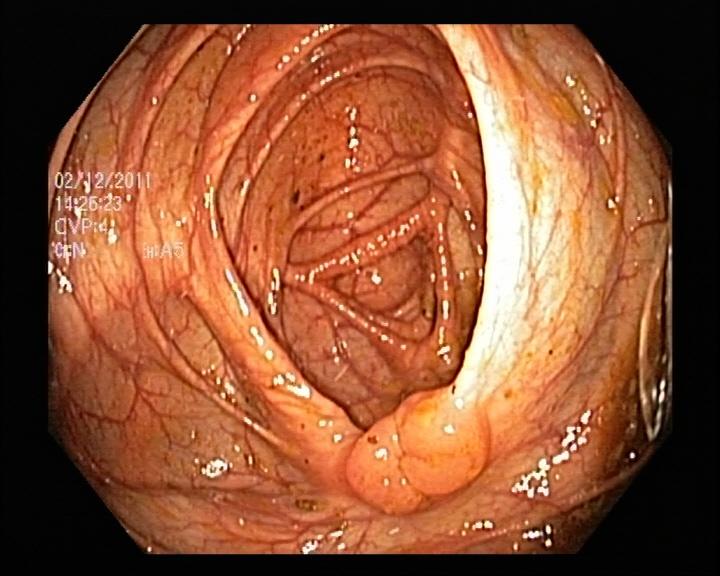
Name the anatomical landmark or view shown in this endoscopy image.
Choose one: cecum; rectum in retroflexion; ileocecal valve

ileocecal valve